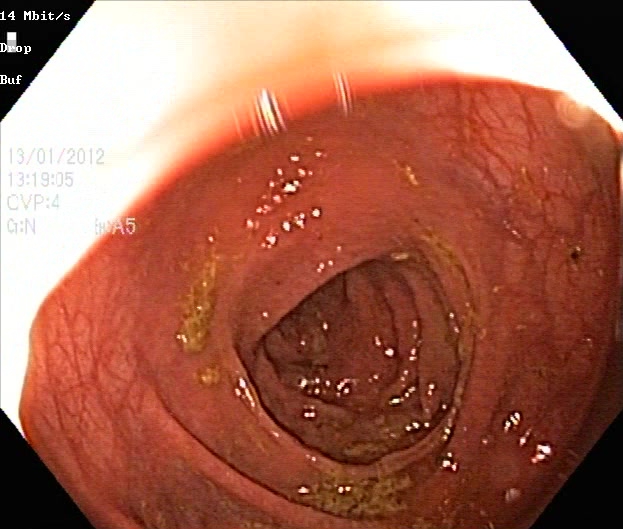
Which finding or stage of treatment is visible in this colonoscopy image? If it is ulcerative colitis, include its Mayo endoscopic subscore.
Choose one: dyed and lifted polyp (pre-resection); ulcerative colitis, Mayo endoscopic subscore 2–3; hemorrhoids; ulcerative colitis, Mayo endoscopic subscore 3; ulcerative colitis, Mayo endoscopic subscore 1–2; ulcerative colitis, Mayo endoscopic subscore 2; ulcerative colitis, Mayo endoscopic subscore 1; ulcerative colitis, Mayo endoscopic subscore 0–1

ulcerative colitis, Mayo endoscopic subscore 1